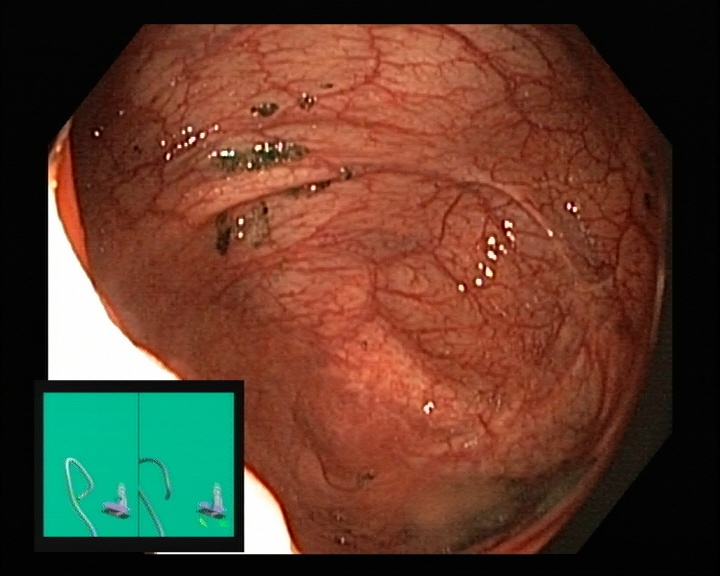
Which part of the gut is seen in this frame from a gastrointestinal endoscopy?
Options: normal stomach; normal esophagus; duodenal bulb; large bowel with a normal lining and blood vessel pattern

large bowel with a normal lining and blood vessel pattern